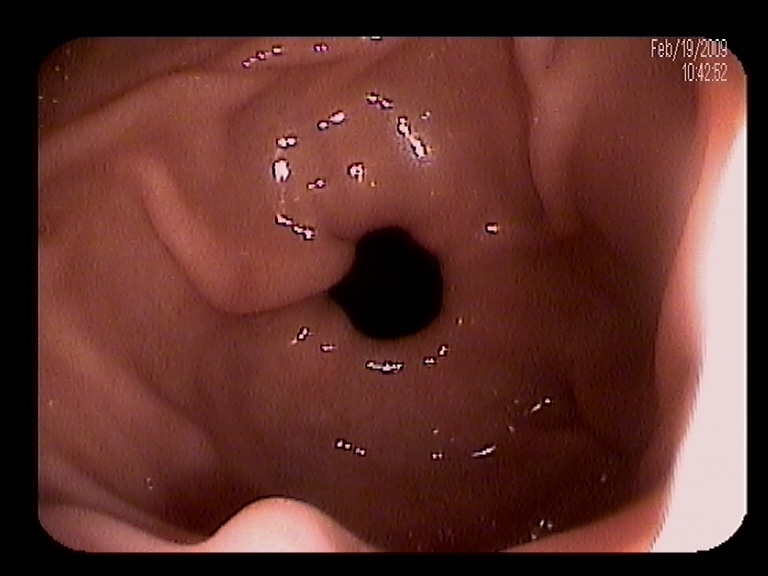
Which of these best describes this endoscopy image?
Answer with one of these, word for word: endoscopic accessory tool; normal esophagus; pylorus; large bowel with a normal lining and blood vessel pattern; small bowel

pylorus